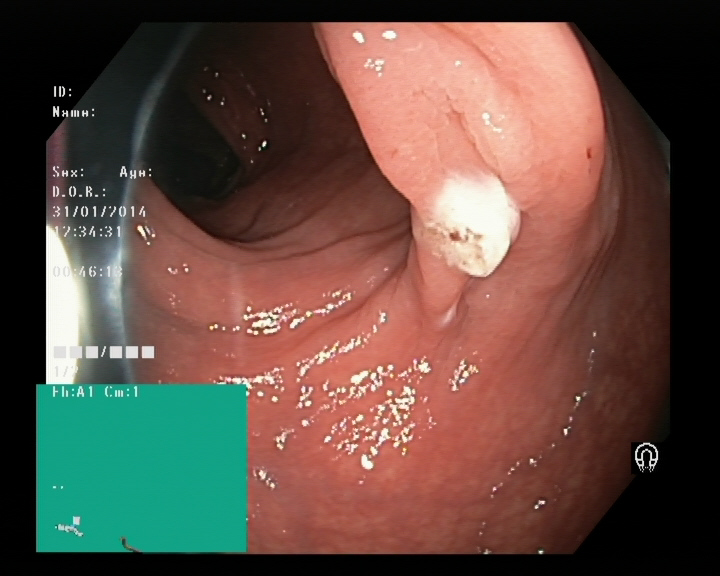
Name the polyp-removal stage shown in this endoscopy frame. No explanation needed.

undyed resection margin (post-polypectomy)